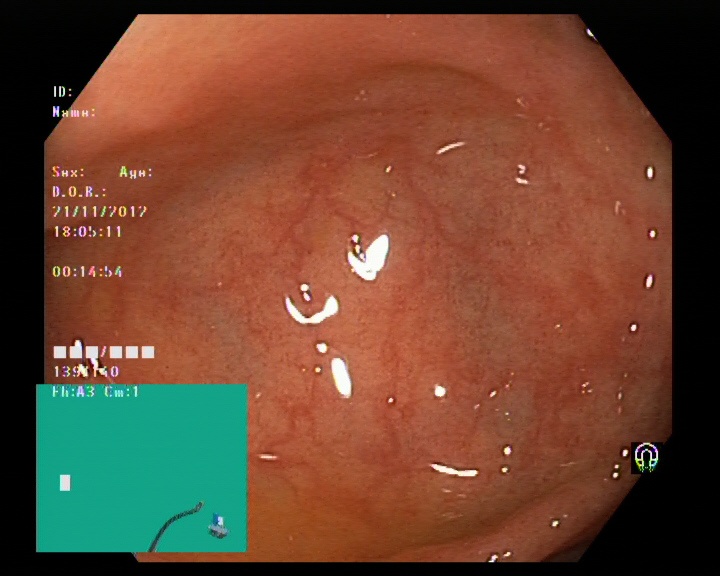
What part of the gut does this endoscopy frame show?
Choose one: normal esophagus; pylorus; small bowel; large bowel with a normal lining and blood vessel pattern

large bowel with a normal lining and blood vessel pattern